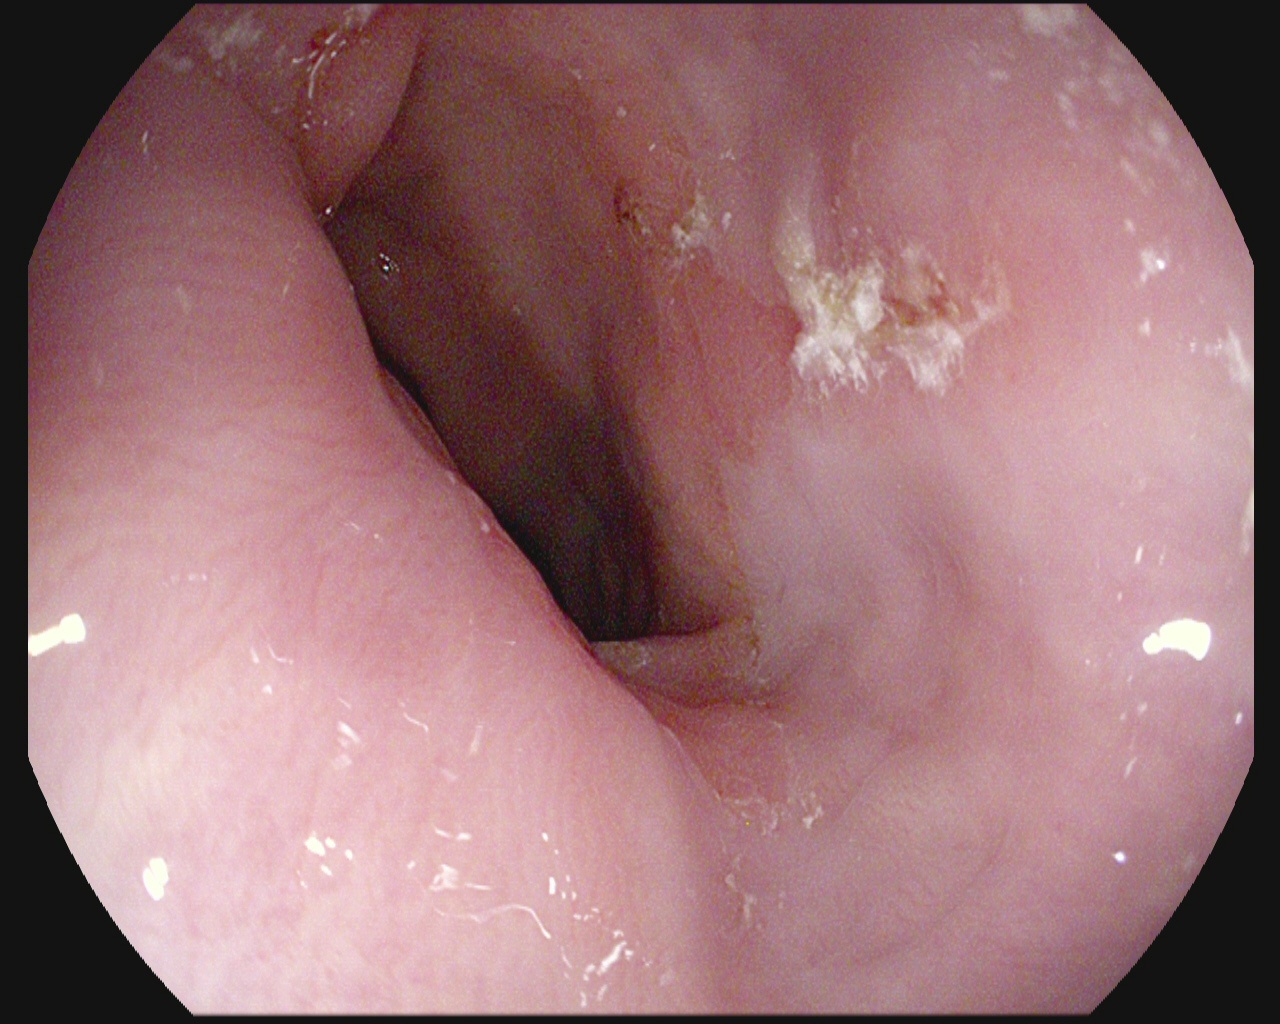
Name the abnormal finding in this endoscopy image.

esophagitis